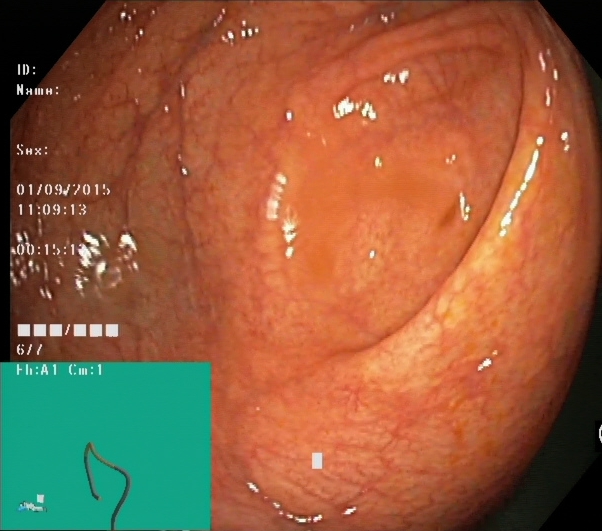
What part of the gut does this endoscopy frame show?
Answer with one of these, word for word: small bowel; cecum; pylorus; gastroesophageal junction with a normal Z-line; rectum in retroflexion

cecum